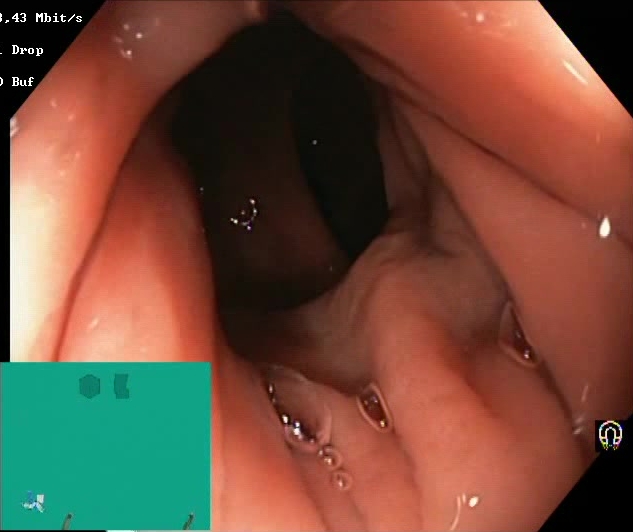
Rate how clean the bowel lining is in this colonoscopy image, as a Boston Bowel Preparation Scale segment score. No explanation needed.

Boston Bowel Preparation Scale score 2–3 (adequate preparation)